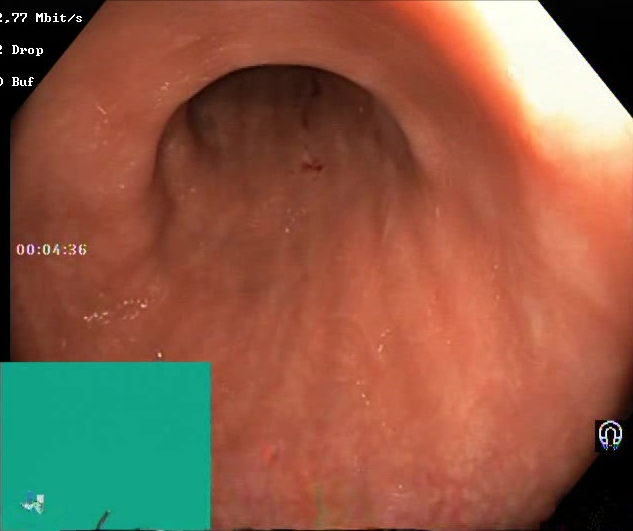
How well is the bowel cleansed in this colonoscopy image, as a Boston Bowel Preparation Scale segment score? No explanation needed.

Boston Bowel Preparation Scale score 2–3 (adequate preparation)